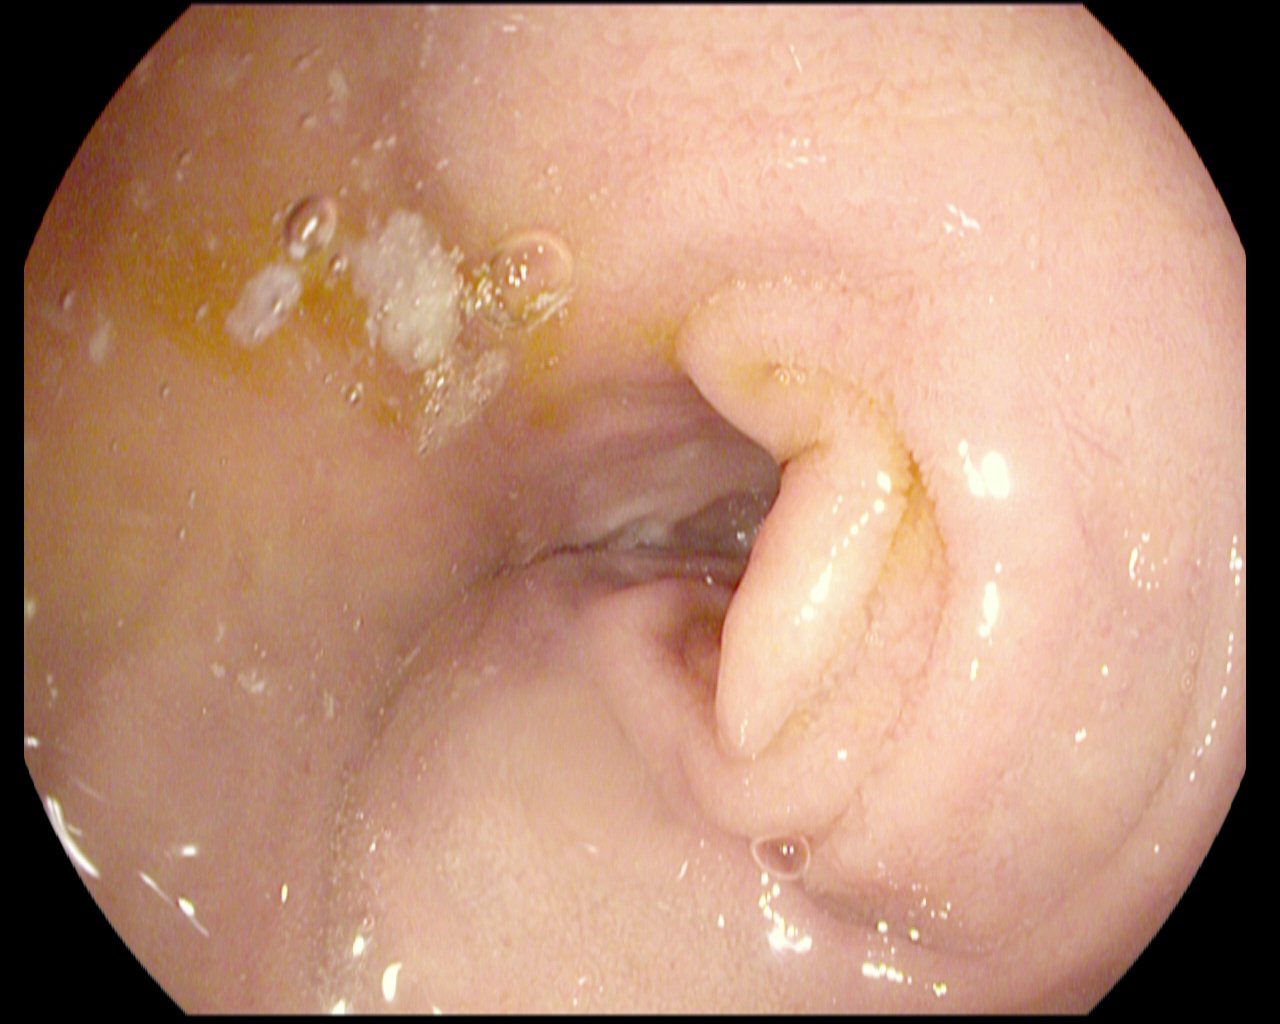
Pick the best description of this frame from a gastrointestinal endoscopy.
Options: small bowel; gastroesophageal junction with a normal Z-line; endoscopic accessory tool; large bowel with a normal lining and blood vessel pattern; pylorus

small bowel